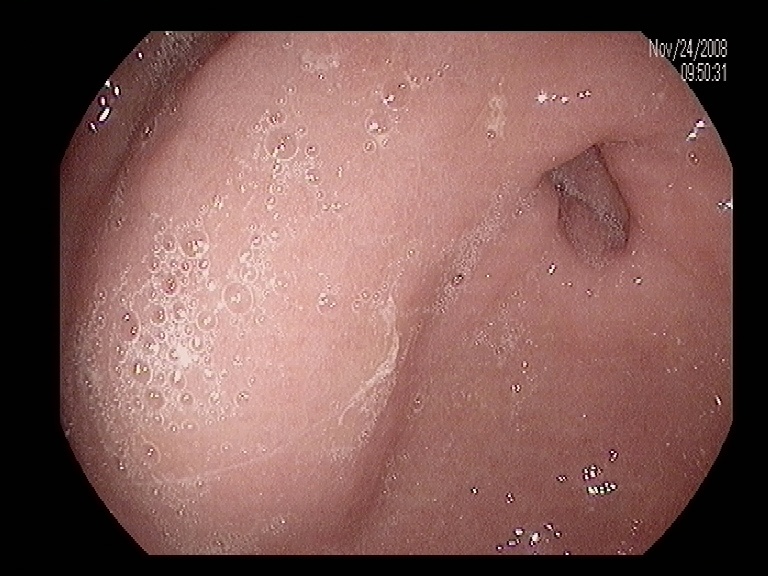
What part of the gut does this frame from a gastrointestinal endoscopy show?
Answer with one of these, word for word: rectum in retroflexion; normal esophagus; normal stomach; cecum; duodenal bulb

normal stomach